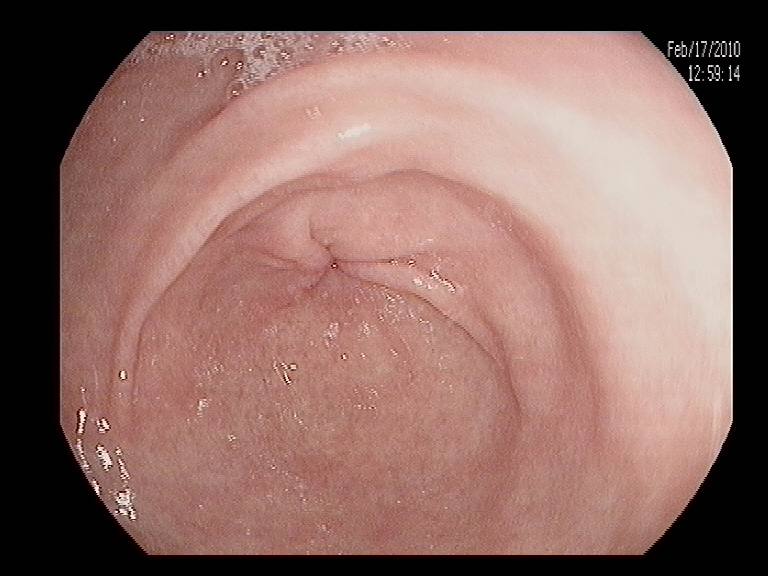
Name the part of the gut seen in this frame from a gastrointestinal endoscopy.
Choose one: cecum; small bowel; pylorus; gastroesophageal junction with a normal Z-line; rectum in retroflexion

pylorus